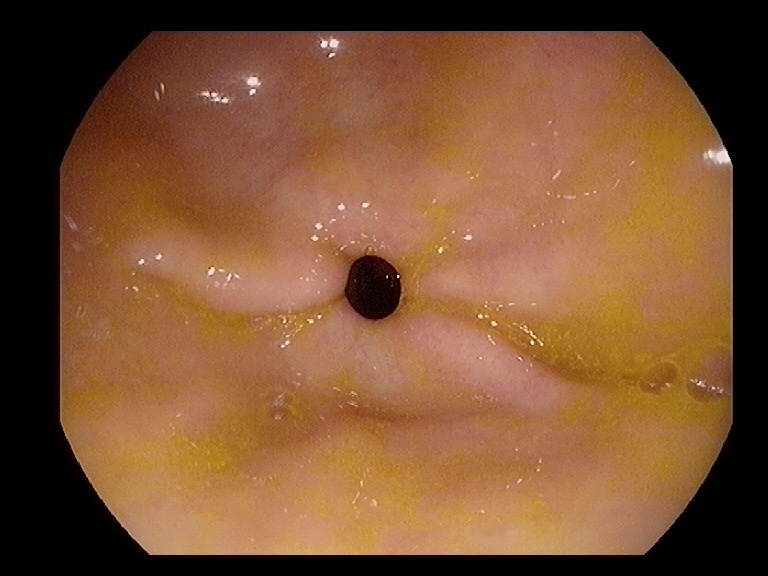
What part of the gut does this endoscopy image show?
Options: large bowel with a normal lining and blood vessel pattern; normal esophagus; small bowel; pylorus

pylorus